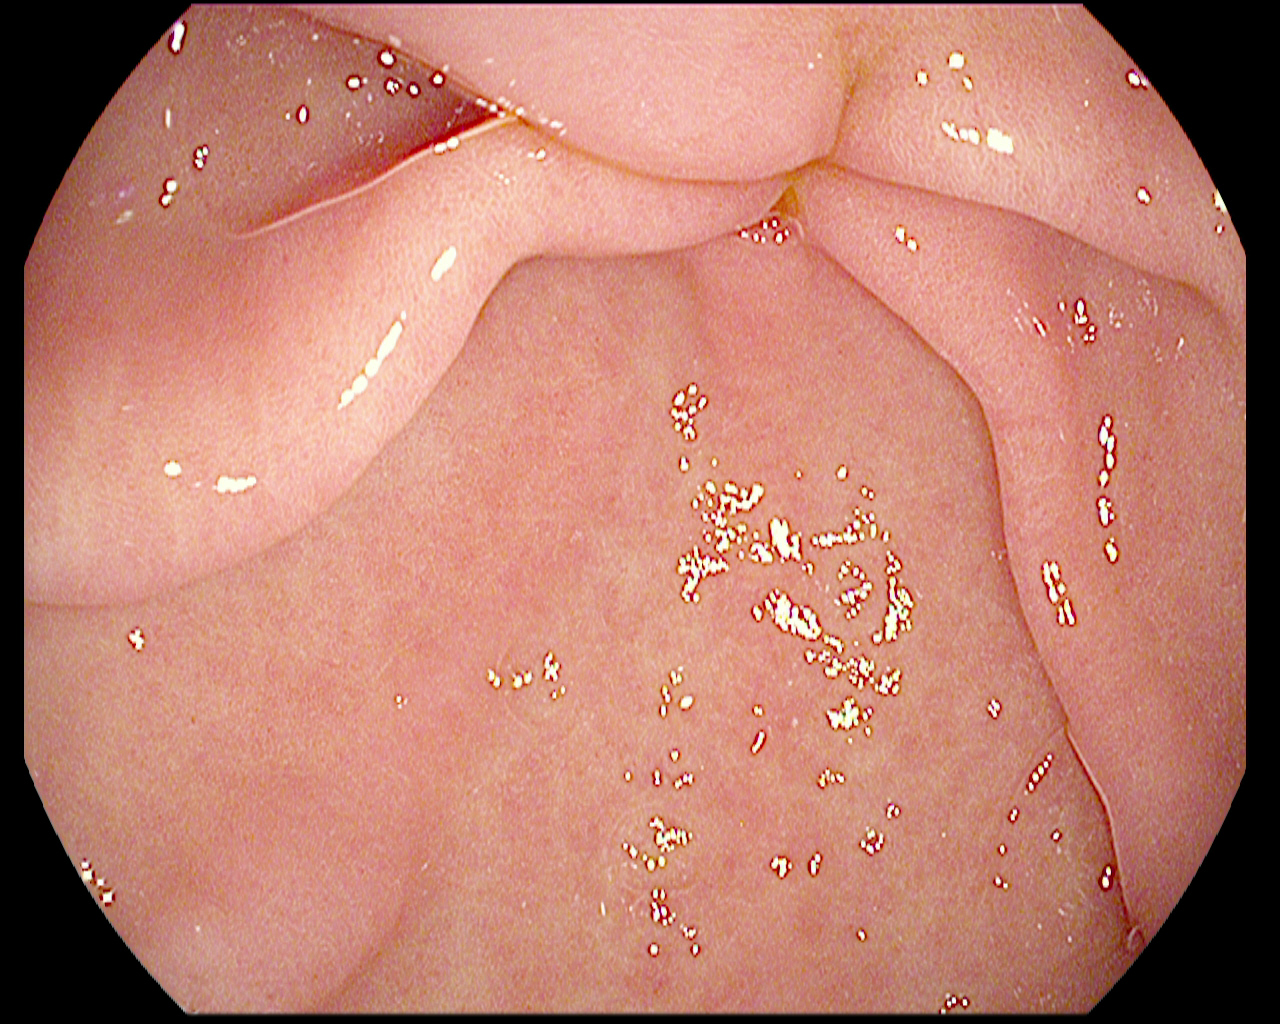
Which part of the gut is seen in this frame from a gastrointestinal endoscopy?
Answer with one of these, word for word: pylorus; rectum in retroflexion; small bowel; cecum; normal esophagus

pylorus